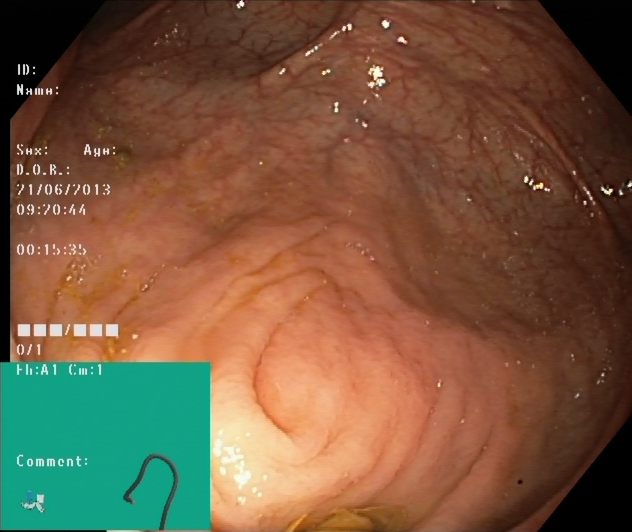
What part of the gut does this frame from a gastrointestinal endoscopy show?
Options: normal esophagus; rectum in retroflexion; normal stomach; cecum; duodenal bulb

cecum